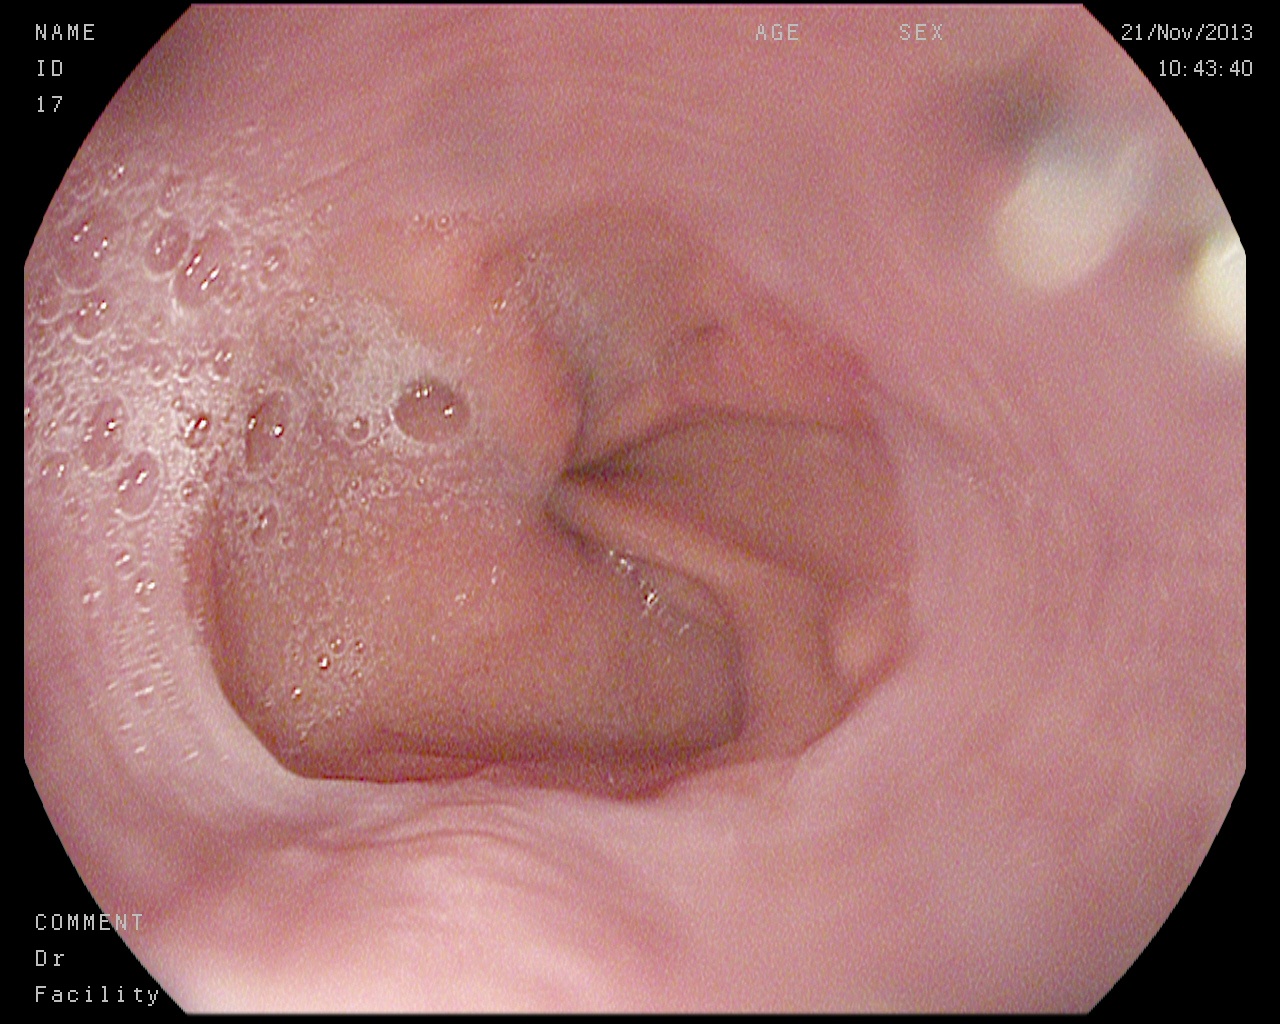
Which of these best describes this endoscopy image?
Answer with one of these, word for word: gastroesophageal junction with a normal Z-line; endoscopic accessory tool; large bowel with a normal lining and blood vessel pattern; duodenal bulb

gastroesophageal junction with a normal Z-line